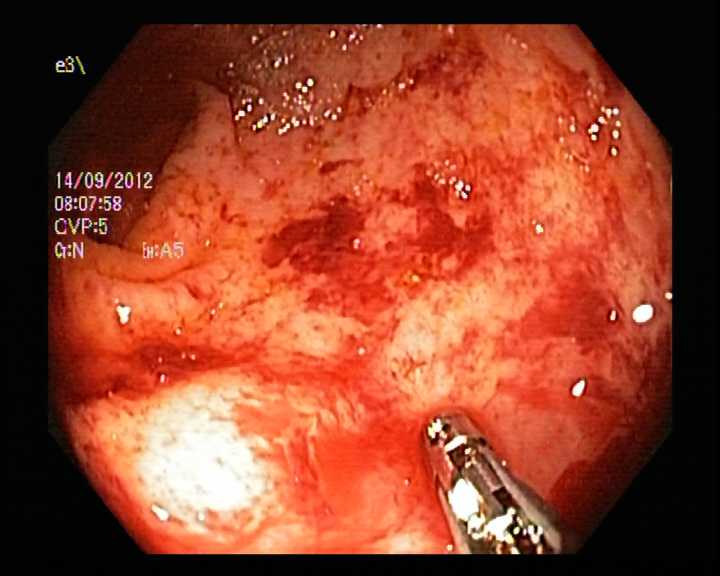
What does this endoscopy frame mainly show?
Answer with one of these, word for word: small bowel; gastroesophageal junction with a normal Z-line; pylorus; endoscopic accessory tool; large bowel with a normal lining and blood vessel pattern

endoscopic accessory tool